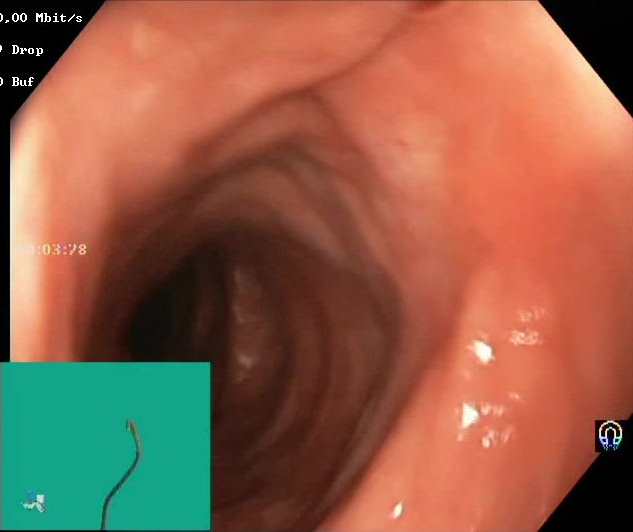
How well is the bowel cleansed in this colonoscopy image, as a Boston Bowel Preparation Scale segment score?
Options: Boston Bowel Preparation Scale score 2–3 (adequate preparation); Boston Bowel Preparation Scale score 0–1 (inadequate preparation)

Boston Bowel Preparation Scale score 2–3 (adequate preparation)